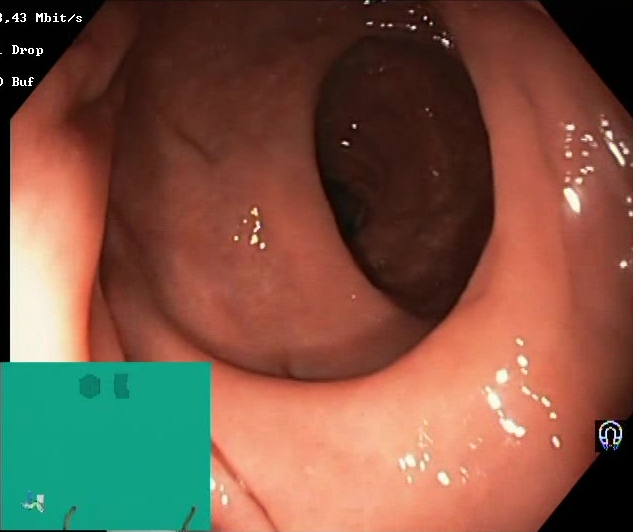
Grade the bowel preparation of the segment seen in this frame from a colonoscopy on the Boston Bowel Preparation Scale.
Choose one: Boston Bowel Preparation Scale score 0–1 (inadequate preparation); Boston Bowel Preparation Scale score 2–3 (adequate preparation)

Boston Bowel Preparation Scale score 2–3 (adequate preparation)